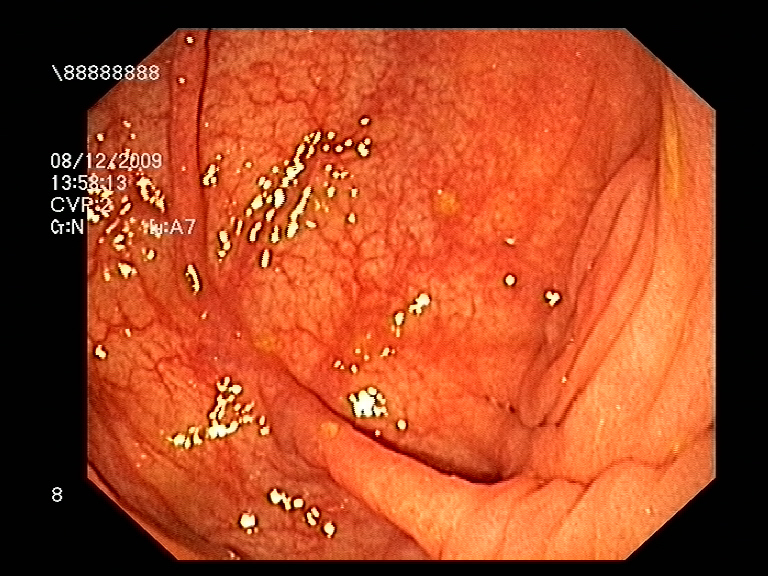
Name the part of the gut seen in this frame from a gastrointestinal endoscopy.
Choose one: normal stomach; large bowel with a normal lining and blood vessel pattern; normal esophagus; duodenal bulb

large bowel with a normal lining and blood vessel pattern